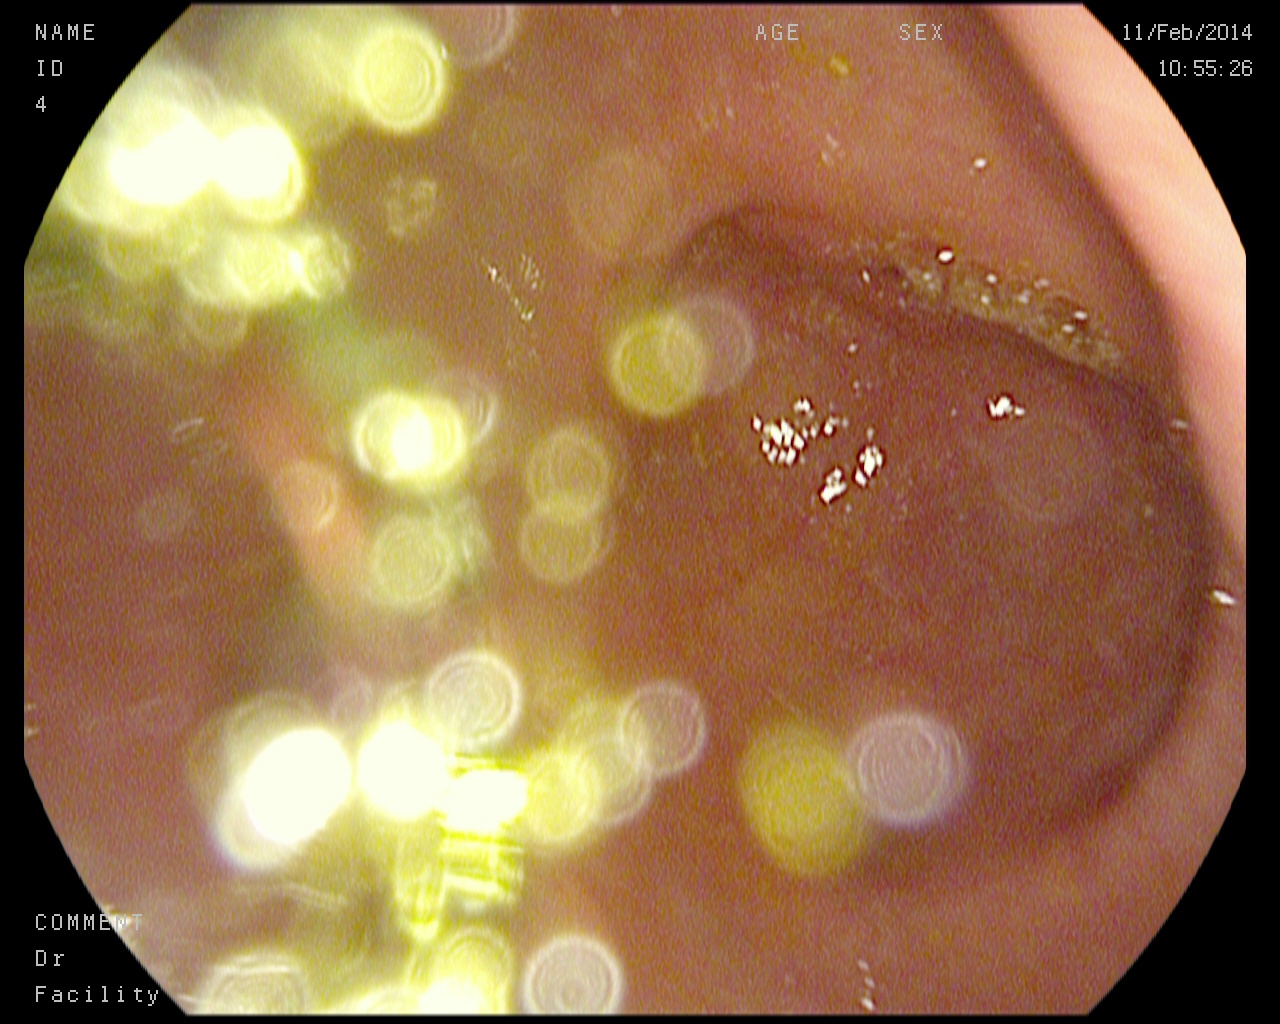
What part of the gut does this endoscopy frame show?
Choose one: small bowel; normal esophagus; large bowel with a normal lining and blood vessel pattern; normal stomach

small bowel